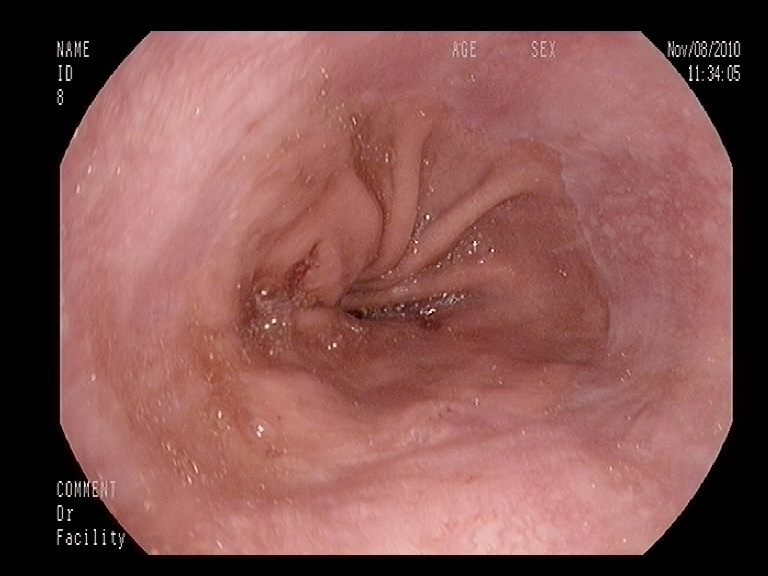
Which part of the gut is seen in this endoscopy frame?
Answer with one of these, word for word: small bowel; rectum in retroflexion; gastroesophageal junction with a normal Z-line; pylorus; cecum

gastroesophageal junction with a normal Z-line